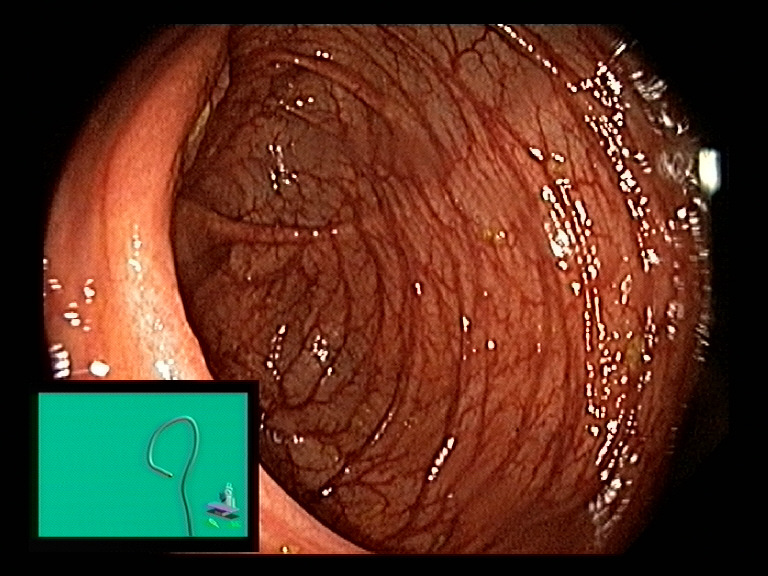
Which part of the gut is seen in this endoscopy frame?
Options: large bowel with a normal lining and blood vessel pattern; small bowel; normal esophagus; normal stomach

large bowel with a normal lining and blood vessel pattern